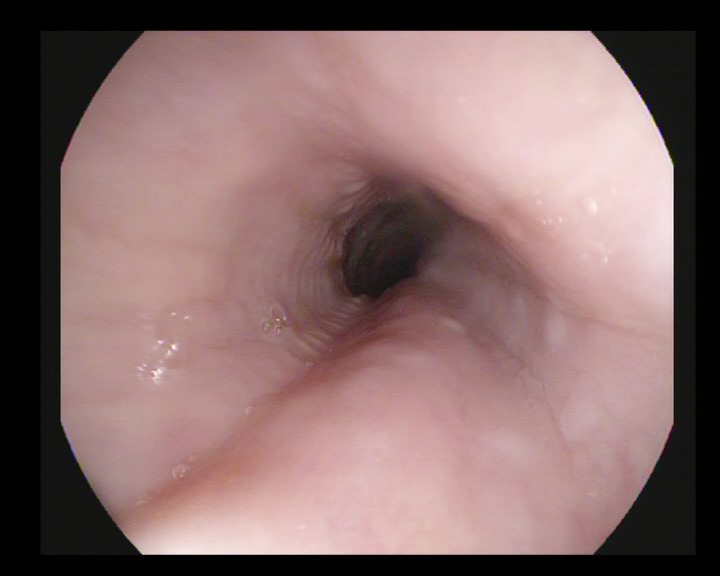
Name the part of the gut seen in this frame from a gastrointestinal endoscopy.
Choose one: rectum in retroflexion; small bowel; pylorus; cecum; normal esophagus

normal esophagus